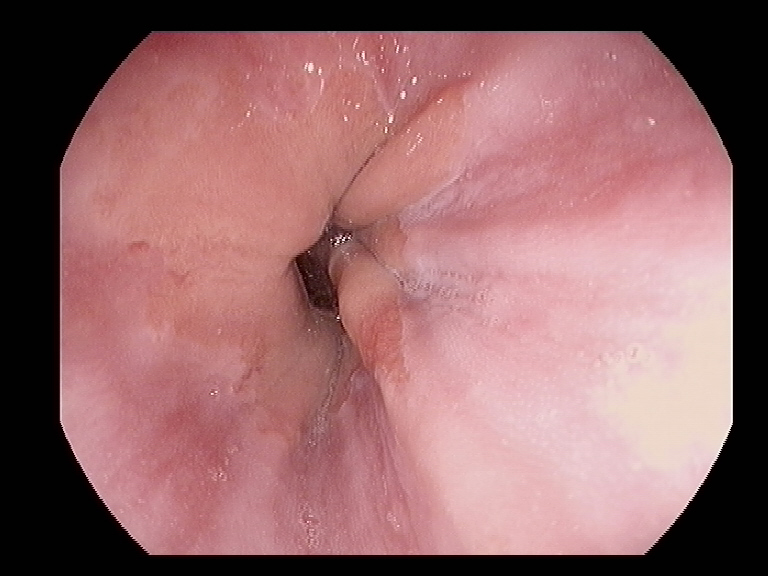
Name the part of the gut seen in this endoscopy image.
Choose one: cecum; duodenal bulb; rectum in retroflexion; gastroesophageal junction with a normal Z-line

gastroesophageal junction with a normal Z-line